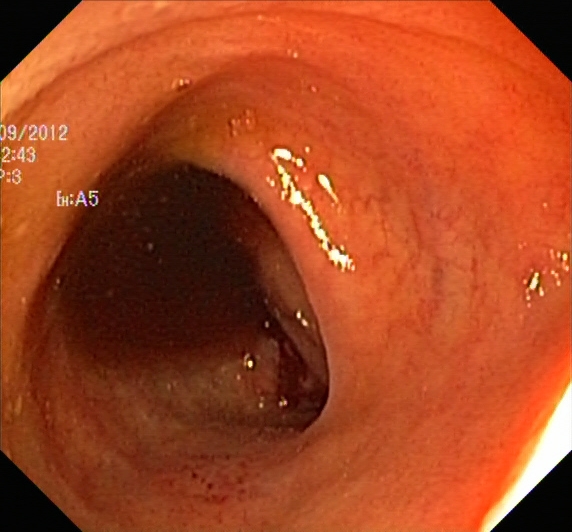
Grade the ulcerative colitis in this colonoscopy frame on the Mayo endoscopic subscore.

ulcerative colitis, Mayo endoscopic subscore 1